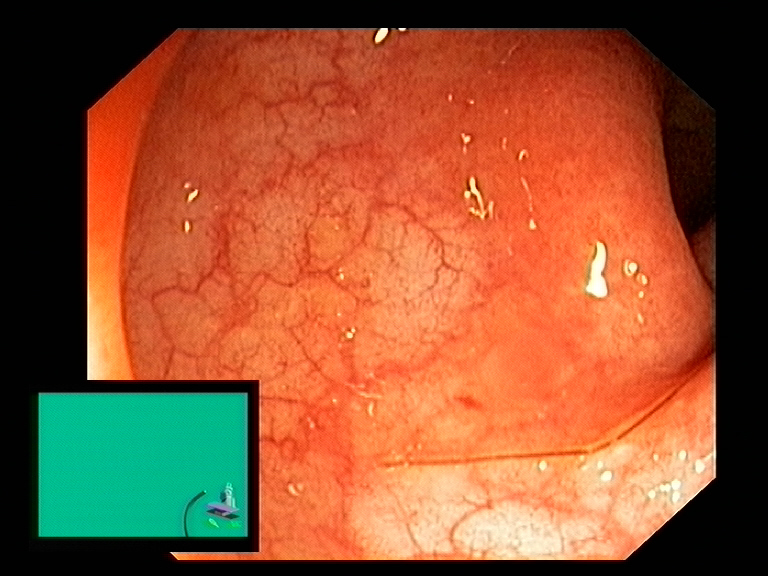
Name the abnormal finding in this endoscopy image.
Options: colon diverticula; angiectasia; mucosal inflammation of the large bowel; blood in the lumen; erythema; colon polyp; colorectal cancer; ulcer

erythema